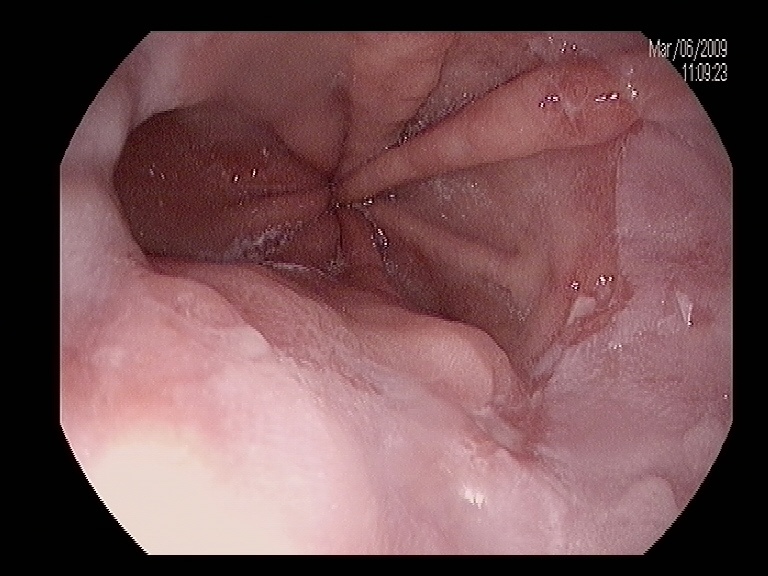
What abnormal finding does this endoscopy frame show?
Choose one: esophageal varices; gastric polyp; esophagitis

esophagitis